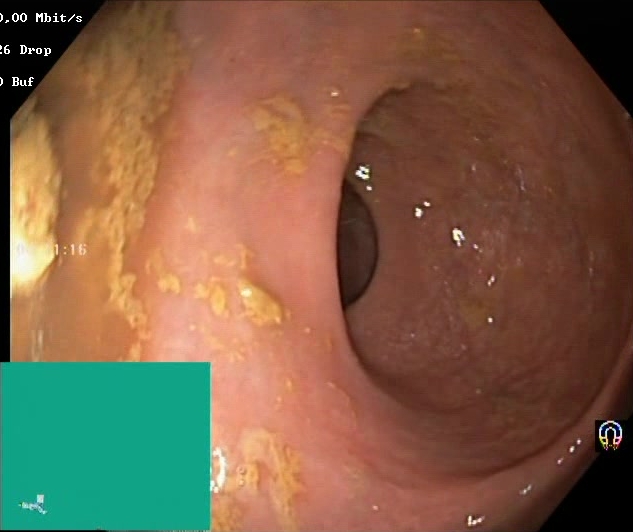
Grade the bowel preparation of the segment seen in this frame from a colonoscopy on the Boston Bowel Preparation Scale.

Boston Bowel Preparation Scale score 0–1 (inadequate preparation)